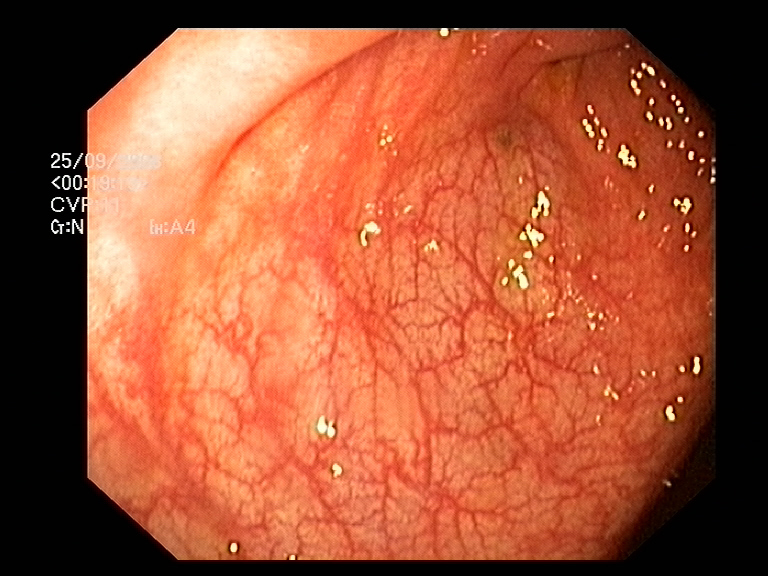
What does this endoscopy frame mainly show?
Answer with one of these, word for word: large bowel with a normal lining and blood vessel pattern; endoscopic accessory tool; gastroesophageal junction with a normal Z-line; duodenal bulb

large bowel with a normal lining and blood vessel pattern